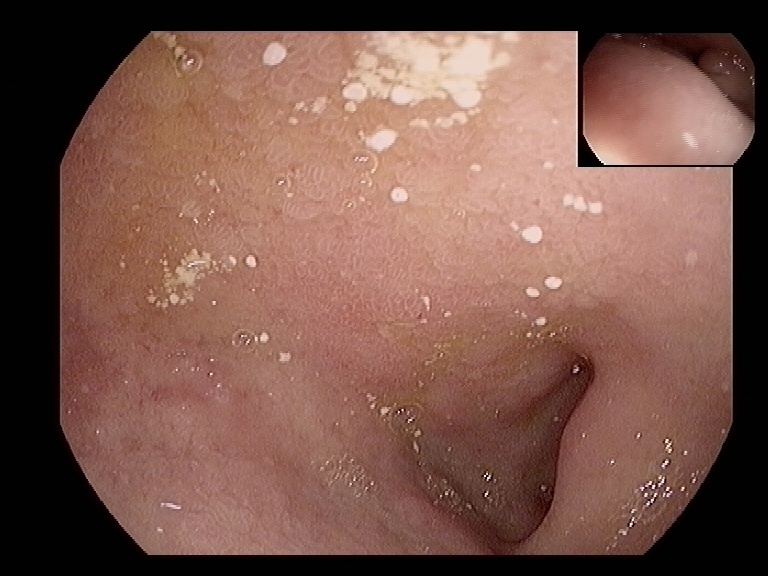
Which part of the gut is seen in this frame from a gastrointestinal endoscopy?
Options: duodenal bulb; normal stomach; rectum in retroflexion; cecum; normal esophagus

duodenal bulb